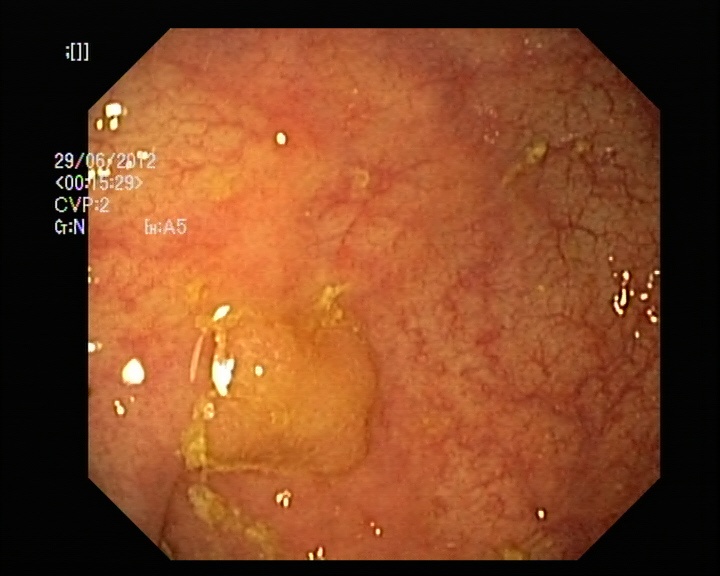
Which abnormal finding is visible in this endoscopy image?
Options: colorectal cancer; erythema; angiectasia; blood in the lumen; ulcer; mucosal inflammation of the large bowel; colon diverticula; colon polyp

colon polyp